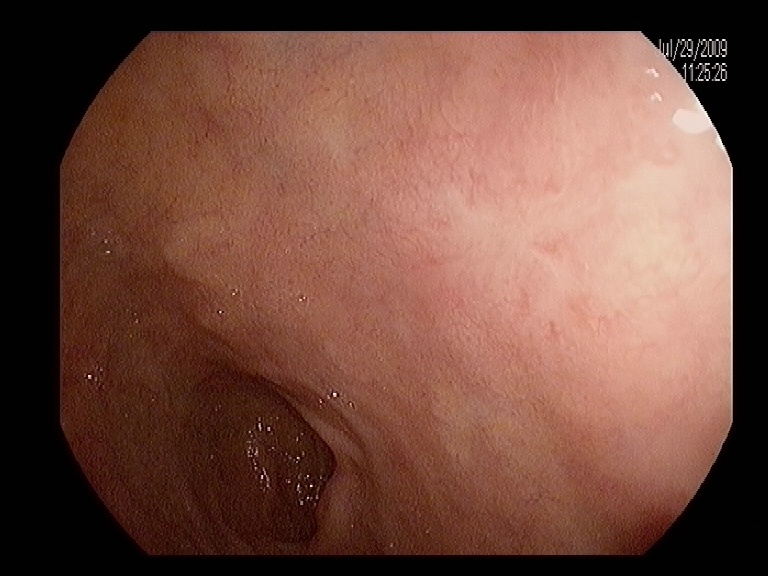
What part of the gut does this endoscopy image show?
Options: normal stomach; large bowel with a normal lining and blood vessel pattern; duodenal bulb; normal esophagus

duodenal bulb